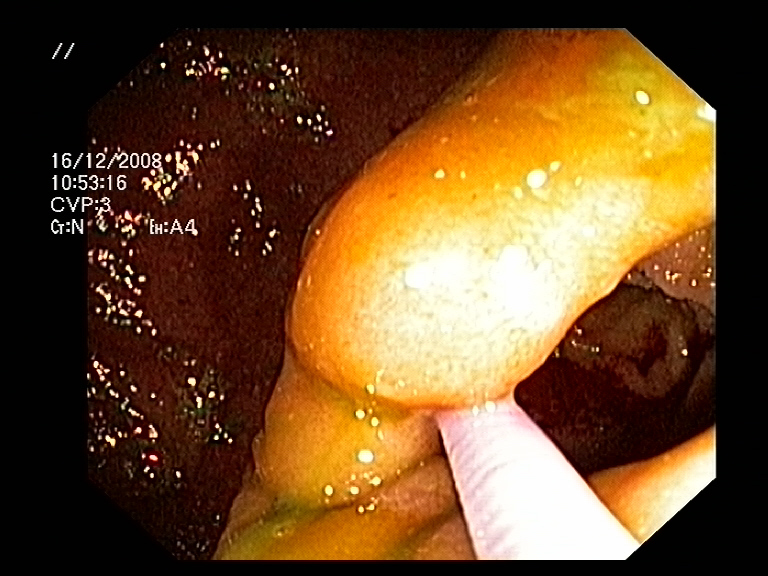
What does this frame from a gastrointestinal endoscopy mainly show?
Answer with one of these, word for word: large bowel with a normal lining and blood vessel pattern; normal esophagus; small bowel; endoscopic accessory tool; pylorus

endoscopic accessory tool